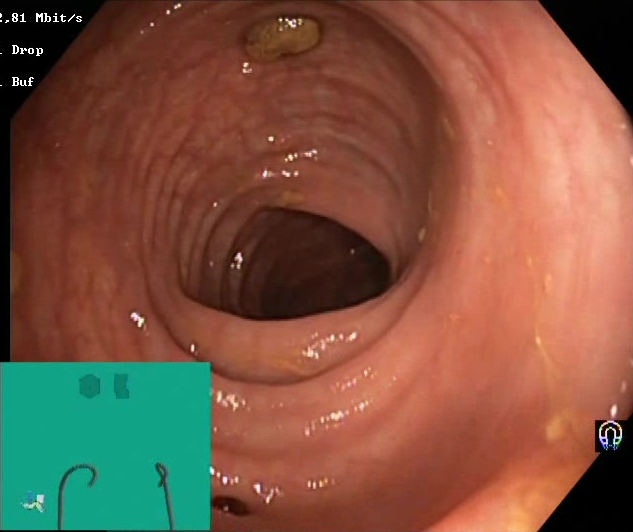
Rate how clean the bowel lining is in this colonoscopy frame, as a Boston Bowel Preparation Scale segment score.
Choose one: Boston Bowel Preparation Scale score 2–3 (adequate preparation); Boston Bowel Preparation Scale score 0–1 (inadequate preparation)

Boston Bowel Preparation Scale score 2–3 (adequate preparation)